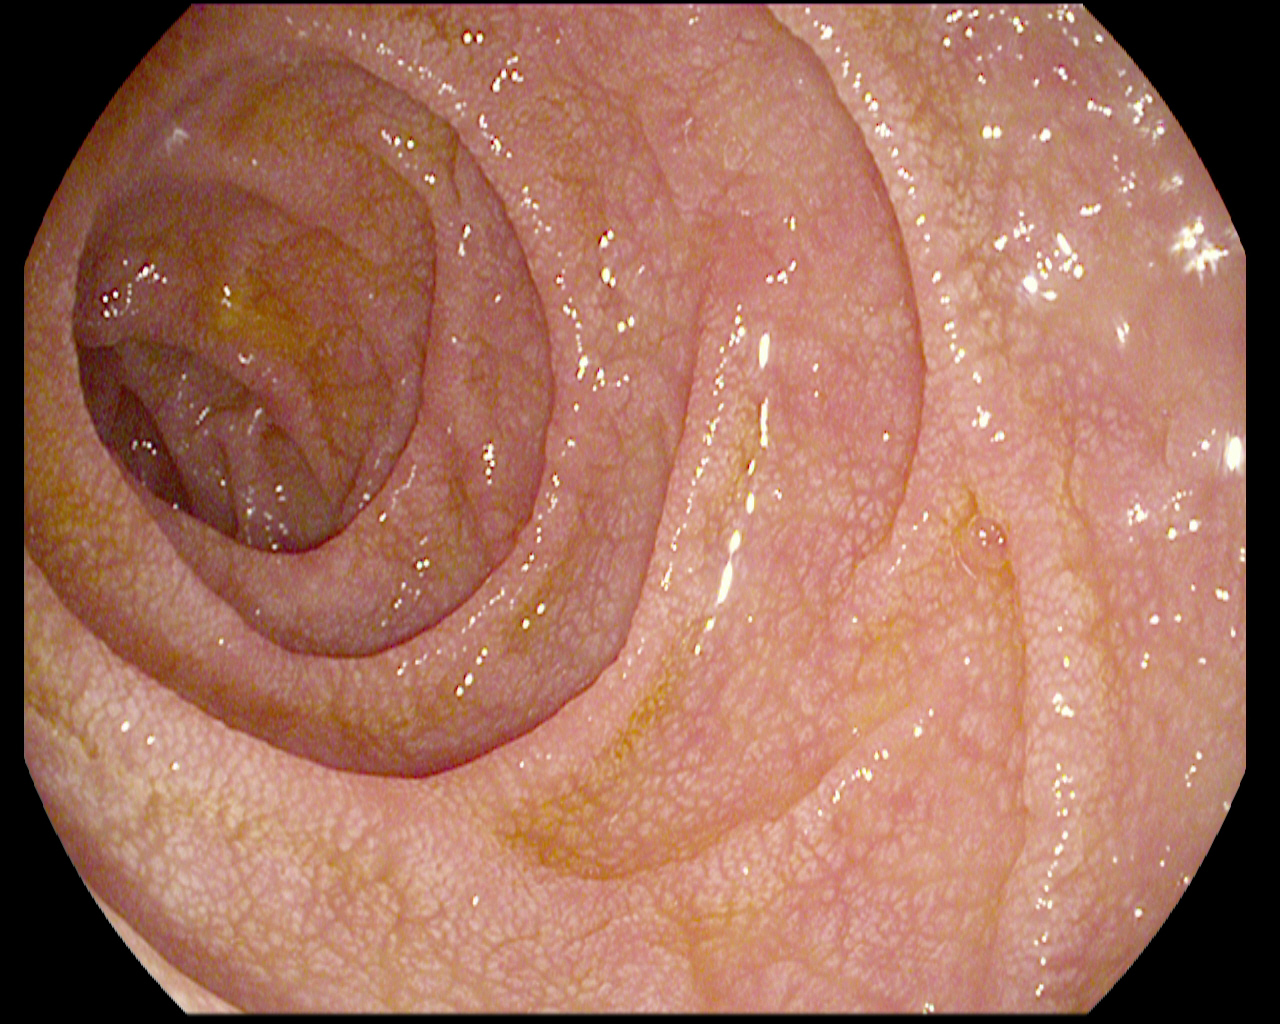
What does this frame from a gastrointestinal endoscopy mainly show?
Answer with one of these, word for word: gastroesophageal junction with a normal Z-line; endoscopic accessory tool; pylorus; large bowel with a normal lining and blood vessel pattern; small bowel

small bowel